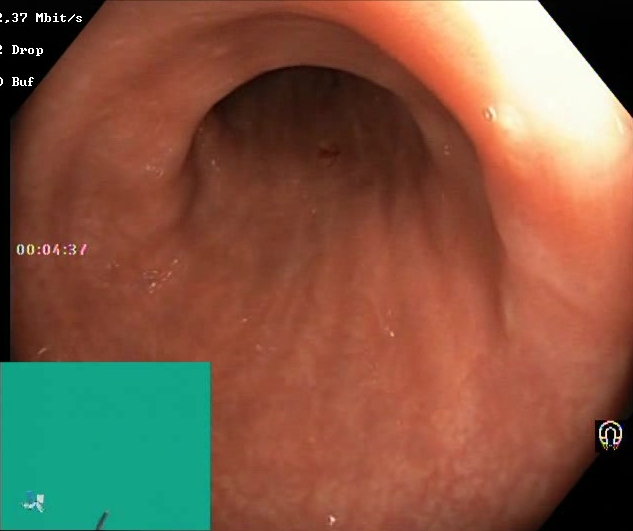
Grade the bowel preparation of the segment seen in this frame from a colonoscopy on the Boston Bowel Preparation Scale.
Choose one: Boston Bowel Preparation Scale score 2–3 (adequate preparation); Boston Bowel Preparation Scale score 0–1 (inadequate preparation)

Boston Bowel Preparation Scale score 2–3 (adequate preparation)